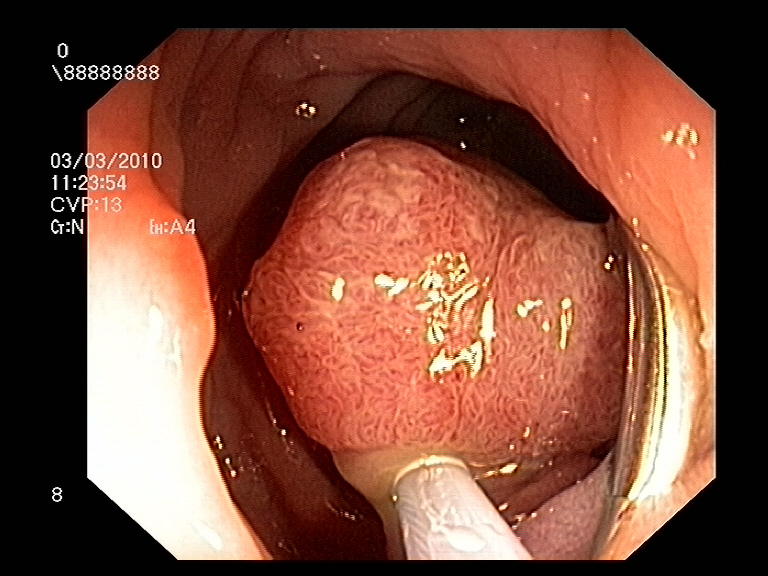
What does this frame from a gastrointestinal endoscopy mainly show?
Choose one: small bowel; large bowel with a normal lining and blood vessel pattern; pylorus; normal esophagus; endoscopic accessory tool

endoscopic accessory tool